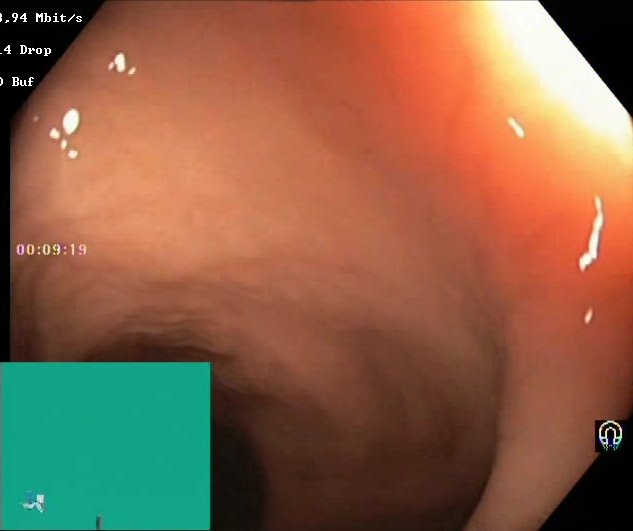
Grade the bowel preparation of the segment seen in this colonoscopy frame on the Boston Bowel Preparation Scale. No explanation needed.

Boston Bowel Preparation Scale score 2–3 (adequate preparation)